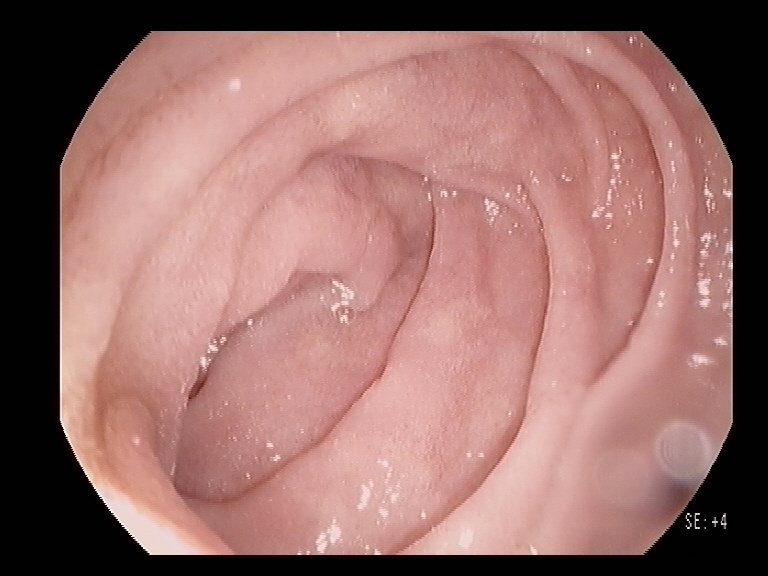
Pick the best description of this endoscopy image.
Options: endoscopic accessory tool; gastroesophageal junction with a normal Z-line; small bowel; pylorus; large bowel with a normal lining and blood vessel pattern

small bowel